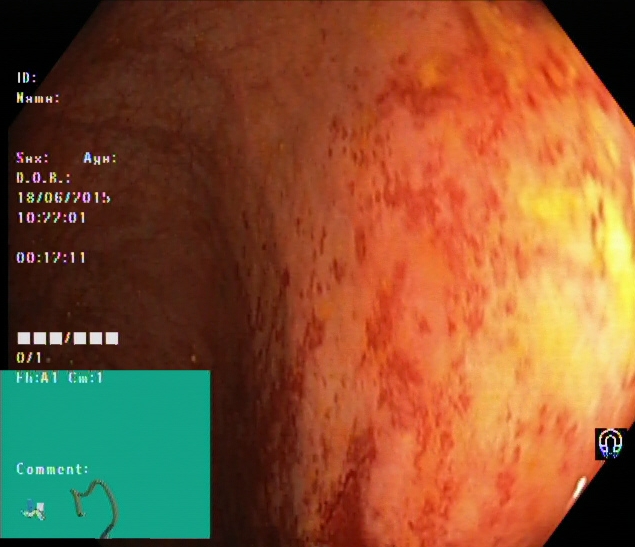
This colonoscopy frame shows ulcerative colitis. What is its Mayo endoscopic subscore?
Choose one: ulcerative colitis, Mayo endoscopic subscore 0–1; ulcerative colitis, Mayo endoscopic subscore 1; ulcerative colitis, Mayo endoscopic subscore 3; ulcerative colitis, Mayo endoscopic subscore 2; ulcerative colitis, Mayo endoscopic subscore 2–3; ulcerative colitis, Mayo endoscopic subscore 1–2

ulcerative colitis, Mayo endoscopic subscore 1